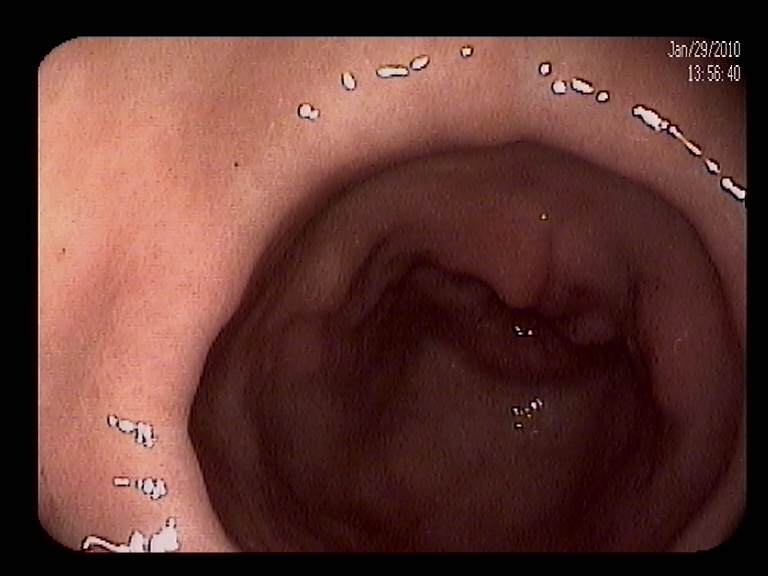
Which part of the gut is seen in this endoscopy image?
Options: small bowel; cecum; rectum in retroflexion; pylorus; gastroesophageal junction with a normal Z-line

pylorus